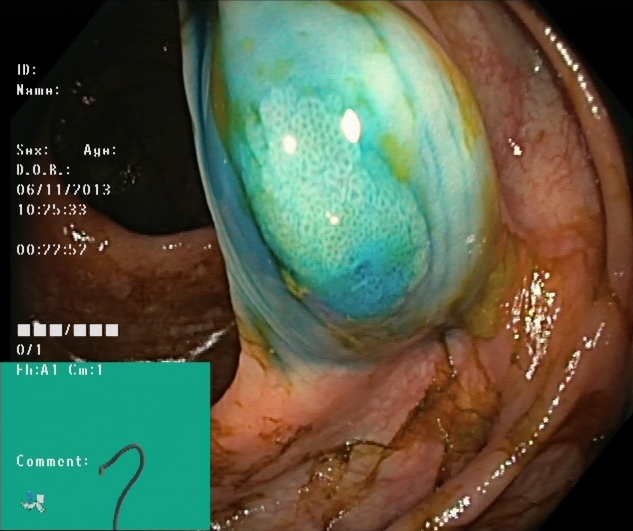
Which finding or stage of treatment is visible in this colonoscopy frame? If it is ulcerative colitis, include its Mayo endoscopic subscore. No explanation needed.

dyed and lifted polyp (pre-resection)